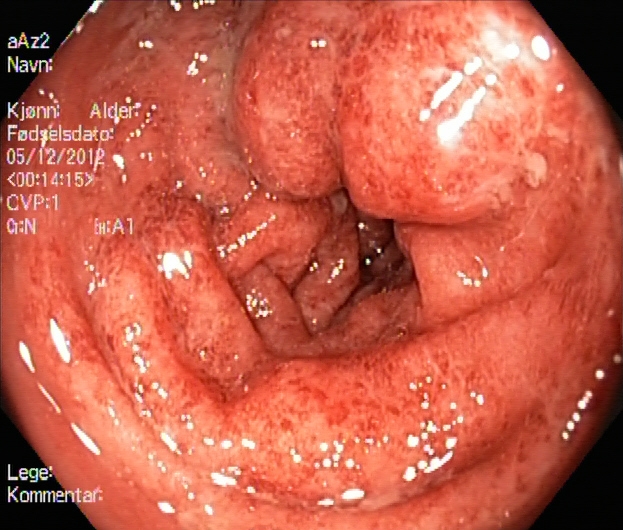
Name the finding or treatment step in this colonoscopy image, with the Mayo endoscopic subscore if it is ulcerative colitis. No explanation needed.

ulcerative colitis, Mayo endoscopic subscore 3